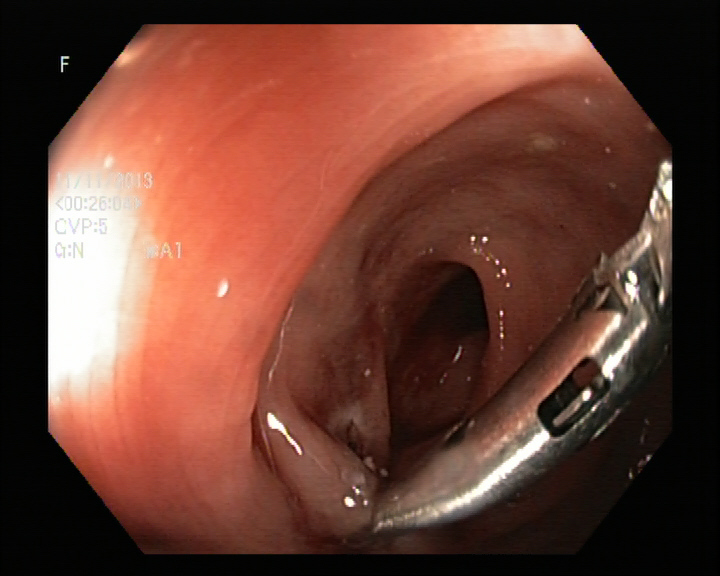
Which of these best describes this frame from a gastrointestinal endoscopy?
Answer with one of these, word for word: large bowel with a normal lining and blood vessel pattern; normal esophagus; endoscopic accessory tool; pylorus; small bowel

endoscopic accessory tool